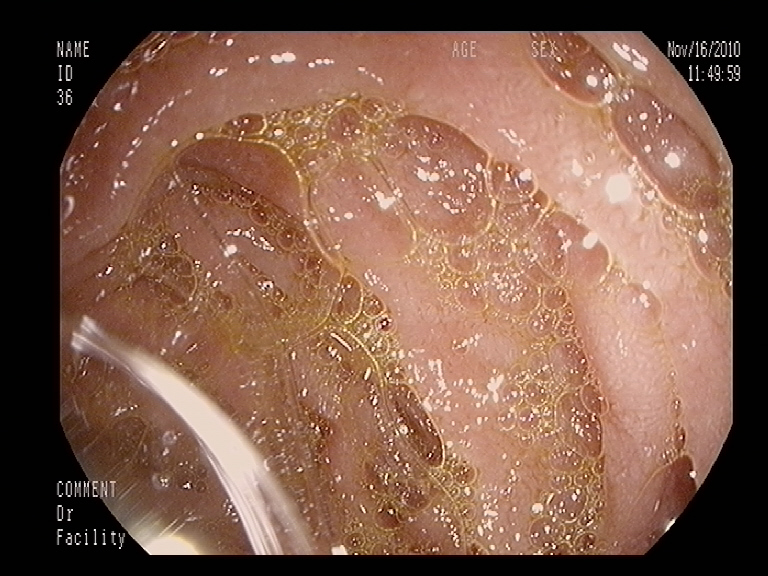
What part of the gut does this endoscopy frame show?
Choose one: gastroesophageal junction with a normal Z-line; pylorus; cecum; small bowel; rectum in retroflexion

small bowel